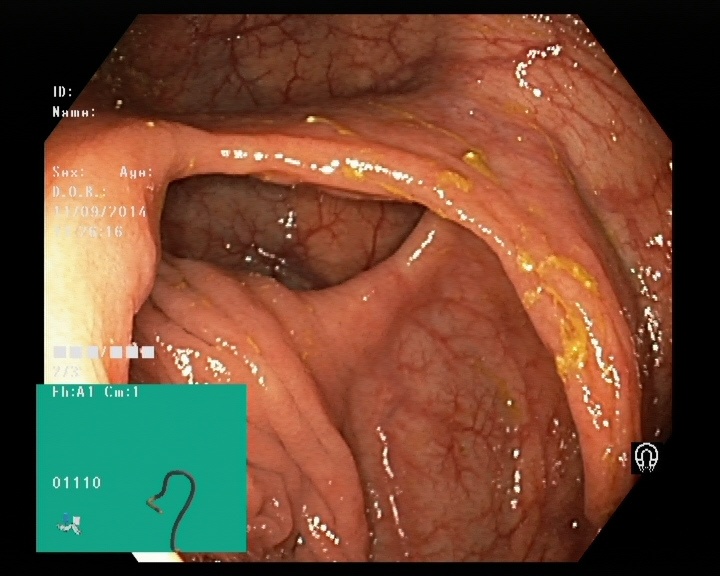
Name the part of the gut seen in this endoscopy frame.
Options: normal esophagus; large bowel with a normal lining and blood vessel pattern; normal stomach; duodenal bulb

large bowel with a normal lining and blood vessel pattern